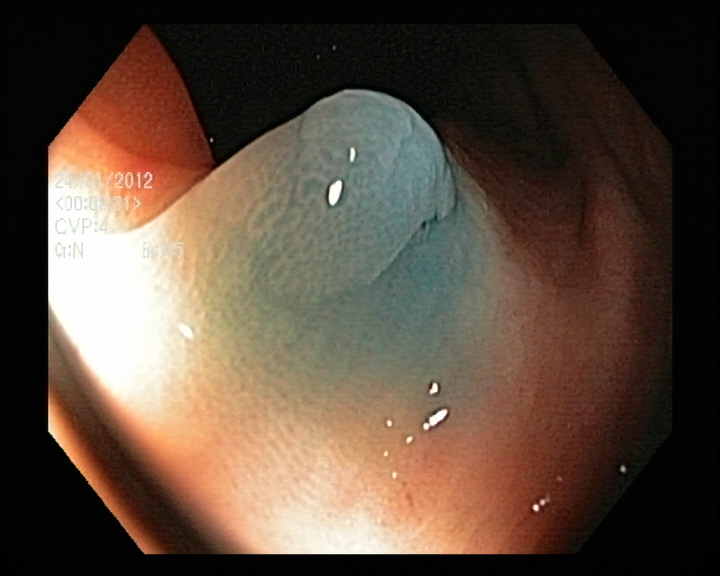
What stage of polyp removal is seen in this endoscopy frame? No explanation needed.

dyed and lifted polyp (pre-resection)